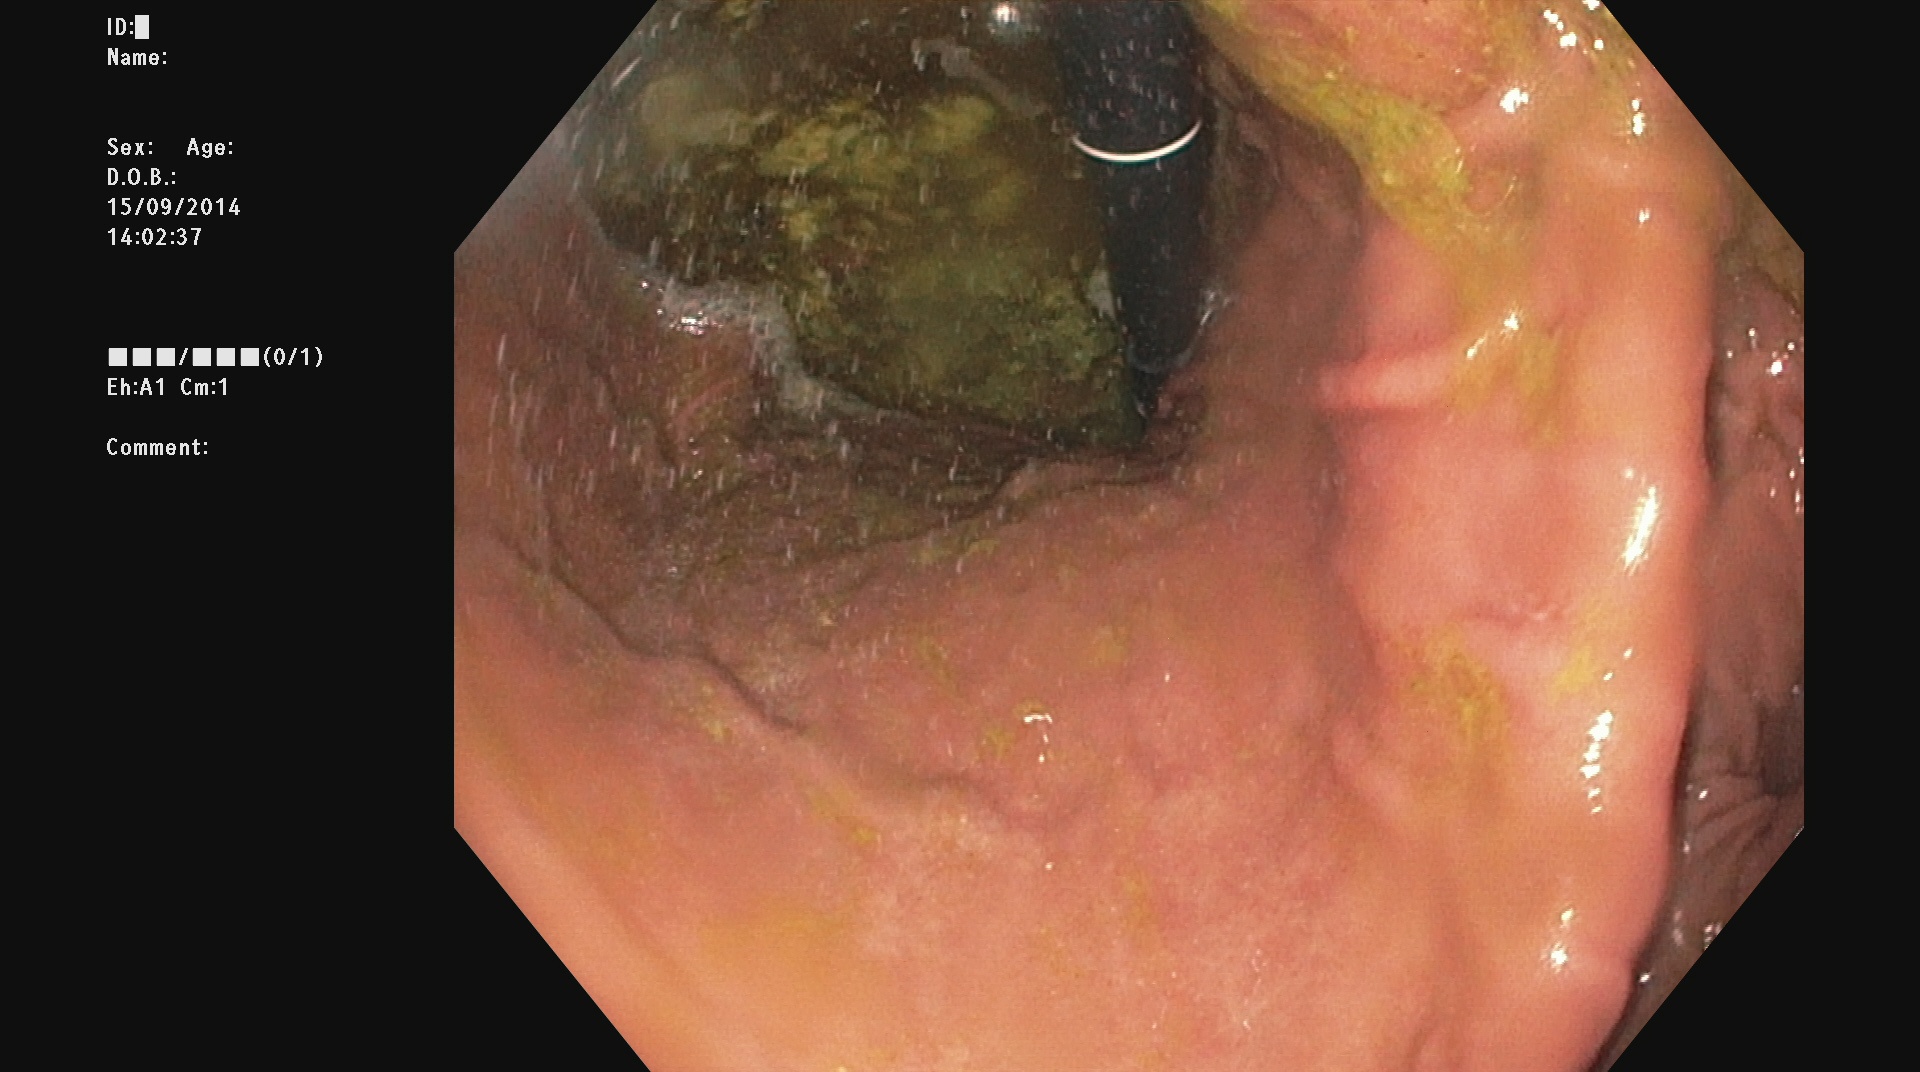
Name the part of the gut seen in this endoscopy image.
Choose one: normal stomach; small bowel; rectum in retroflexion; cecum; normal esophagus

normal stomach